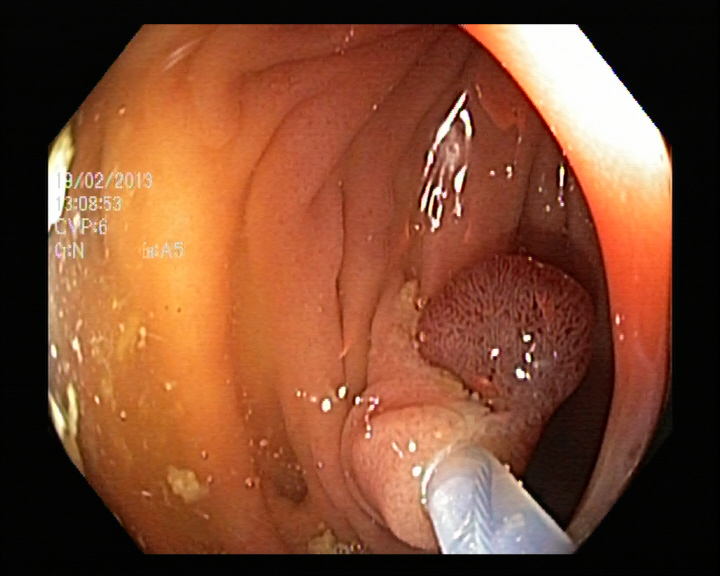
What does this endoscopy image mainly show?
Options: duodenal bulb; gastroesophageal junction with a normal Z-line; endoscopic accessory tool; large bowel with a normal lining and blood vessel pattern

endoscopic accessory tool